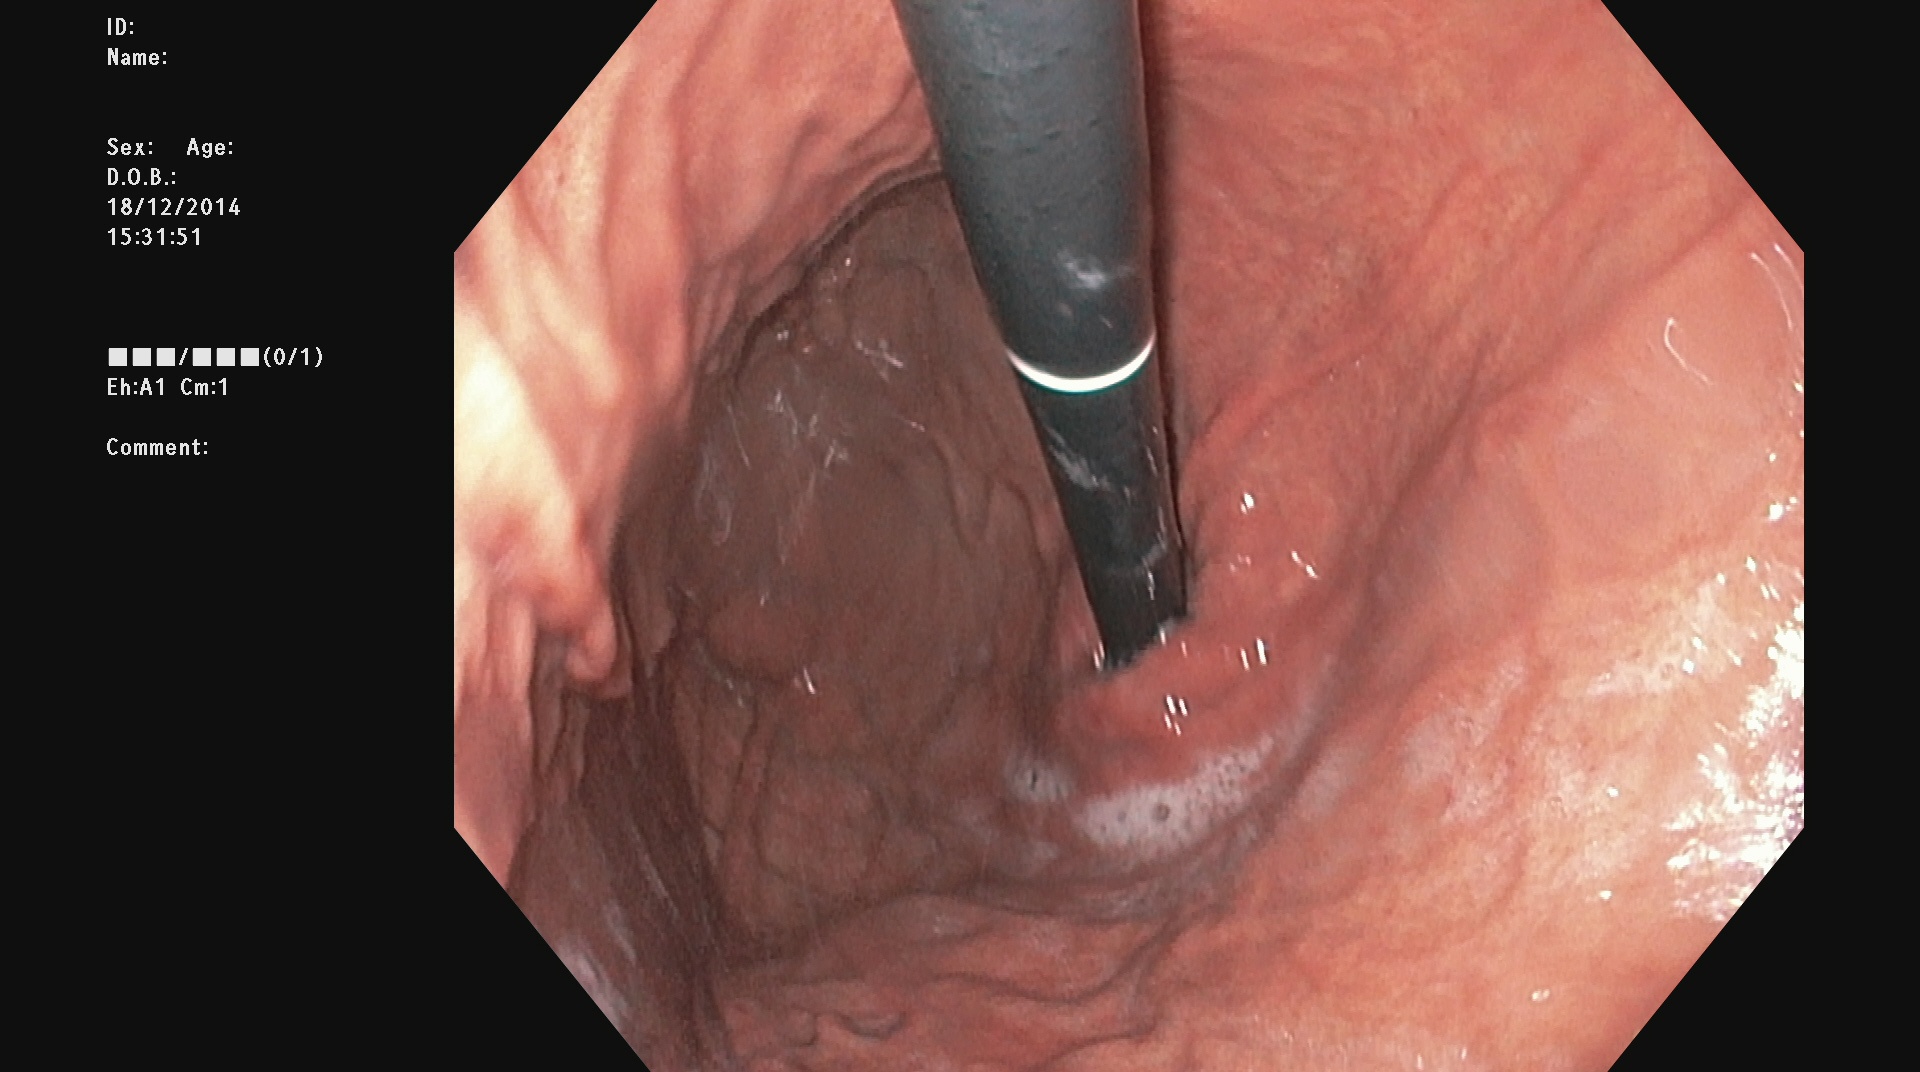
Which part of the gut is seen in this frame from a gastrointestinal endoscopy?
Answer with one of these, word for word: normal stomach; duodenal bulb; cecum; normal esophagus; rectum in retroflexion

normal stomach